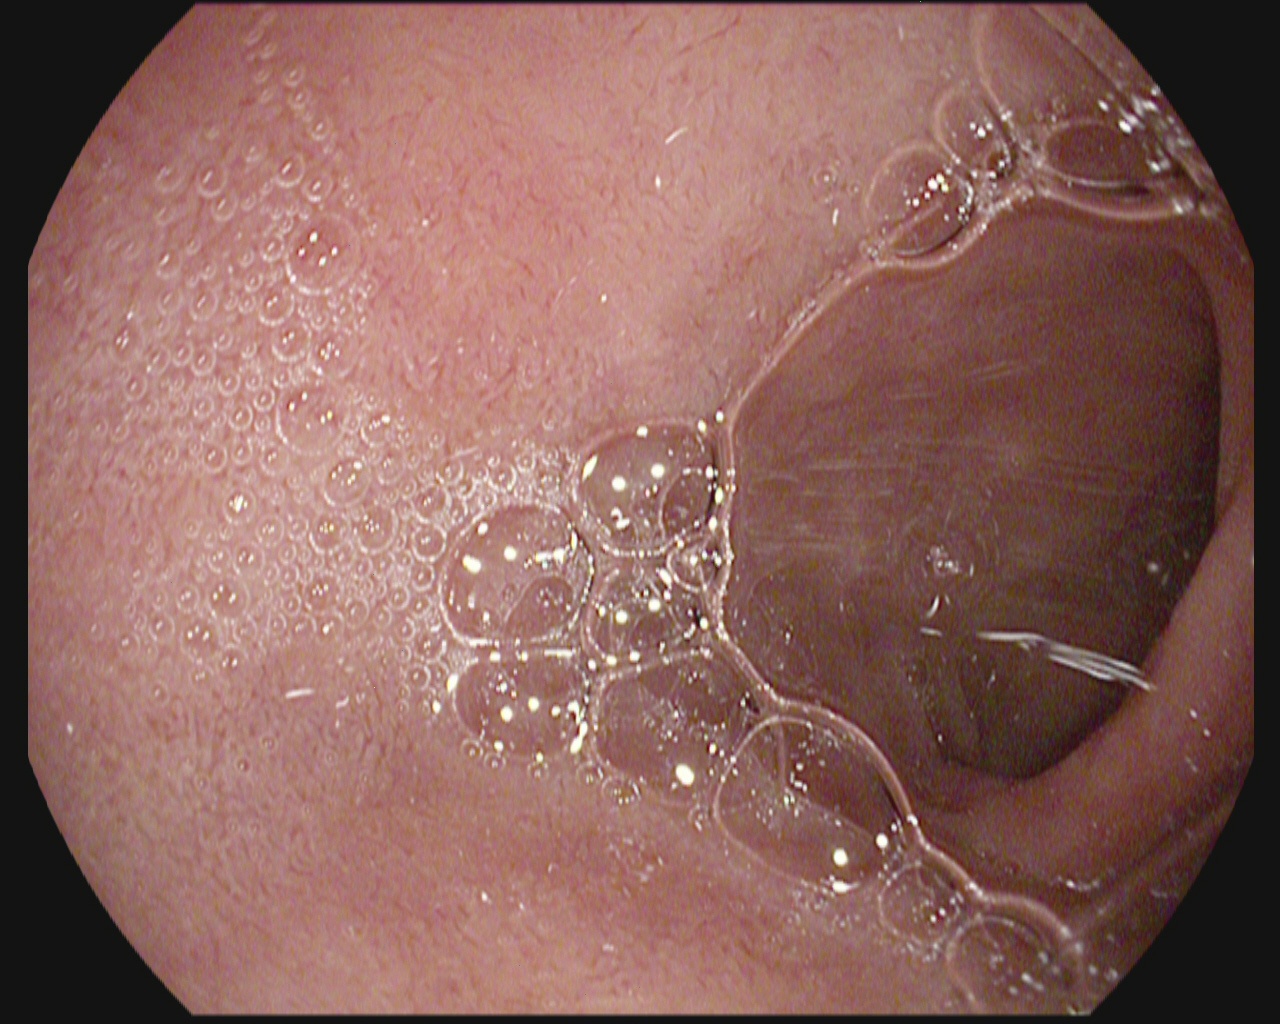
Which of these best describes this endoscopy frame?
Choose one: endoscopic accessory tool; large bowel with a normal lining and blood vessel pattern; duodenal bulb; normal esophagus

duodenal bulb